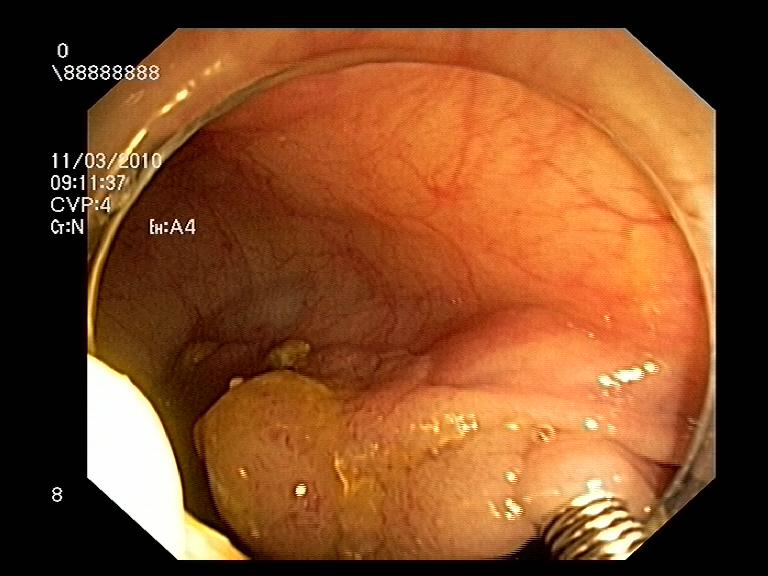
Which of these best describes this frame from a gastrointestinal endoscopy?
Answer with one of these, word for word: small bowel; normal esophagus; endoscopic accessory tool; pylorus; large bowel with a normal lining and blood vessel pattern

endoscopic accessory tool